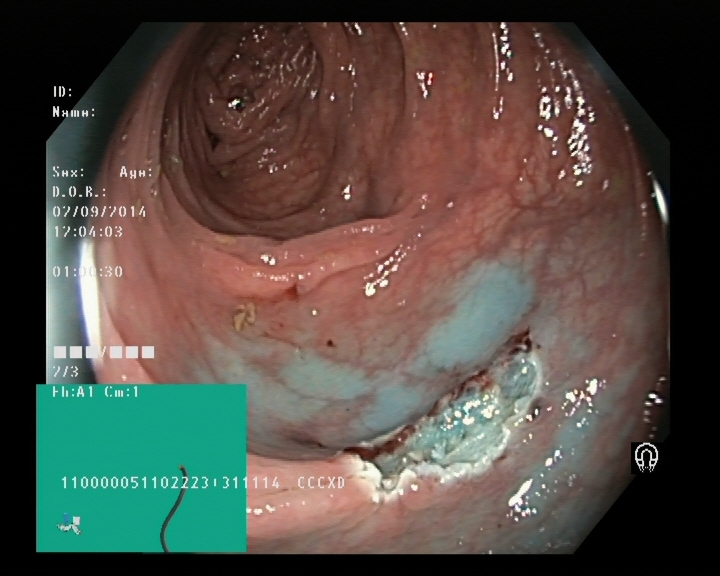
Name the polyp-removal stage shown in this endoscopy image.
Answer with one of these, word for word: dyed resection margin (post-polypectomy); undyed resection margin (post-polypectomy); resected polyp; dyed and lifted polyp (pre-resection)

dyed resection margin (post-polypectomy)